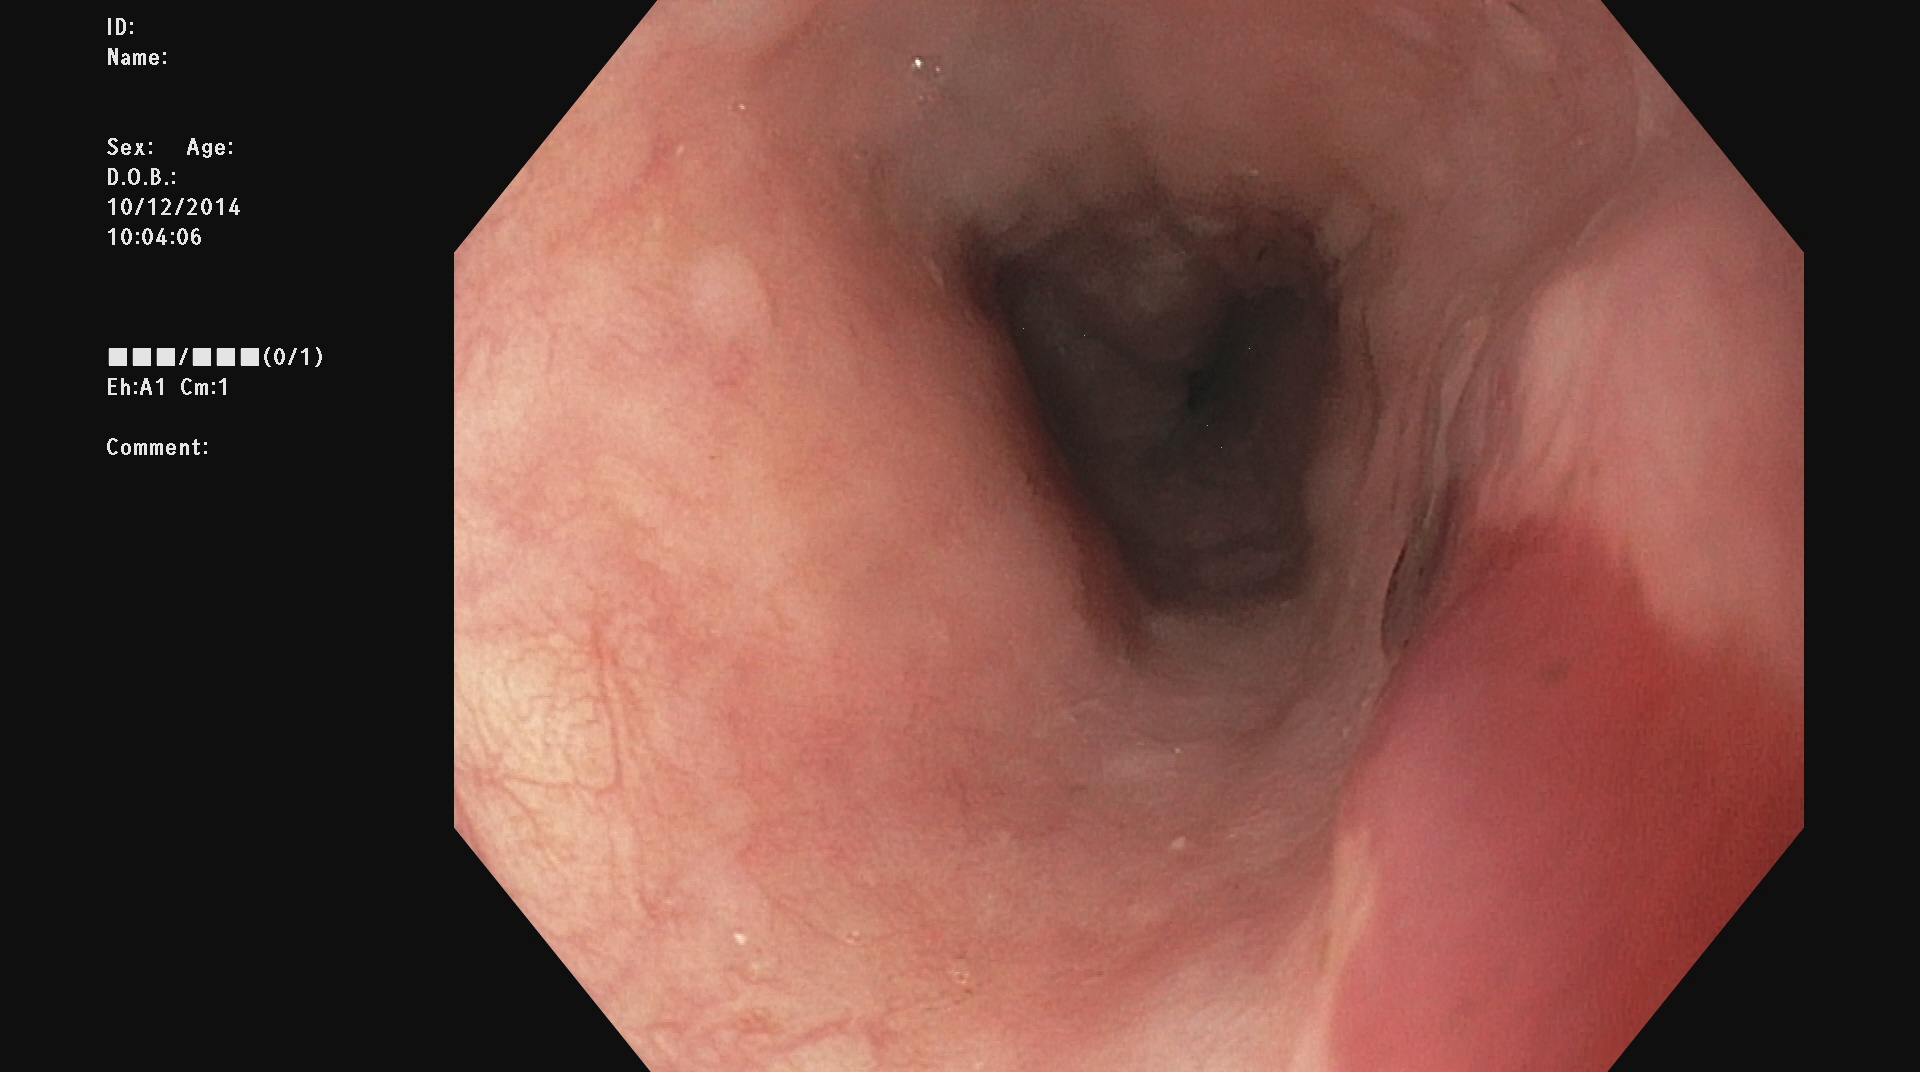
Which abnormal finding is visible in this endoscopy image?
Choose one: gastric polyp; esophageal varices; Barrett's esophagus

Barrett's esophagus